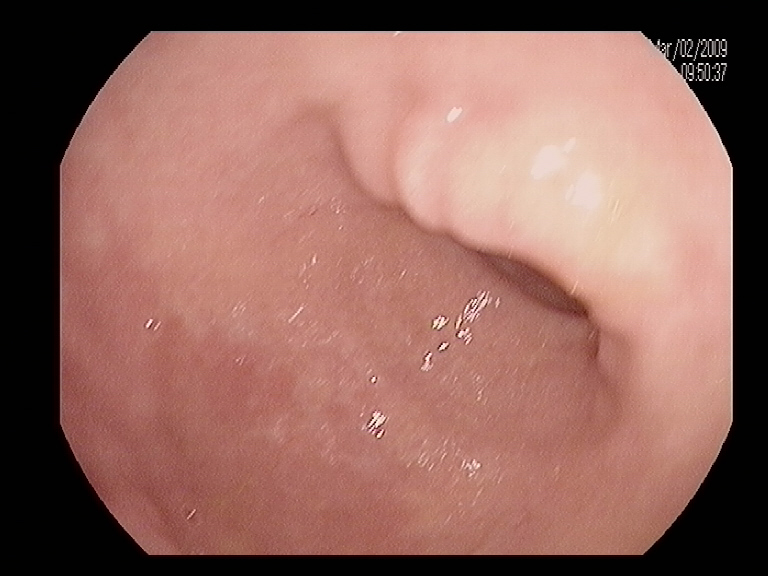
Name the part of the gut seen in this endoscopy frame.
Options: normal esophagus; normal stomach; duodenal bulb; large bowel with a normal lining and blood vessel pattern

normal stomach